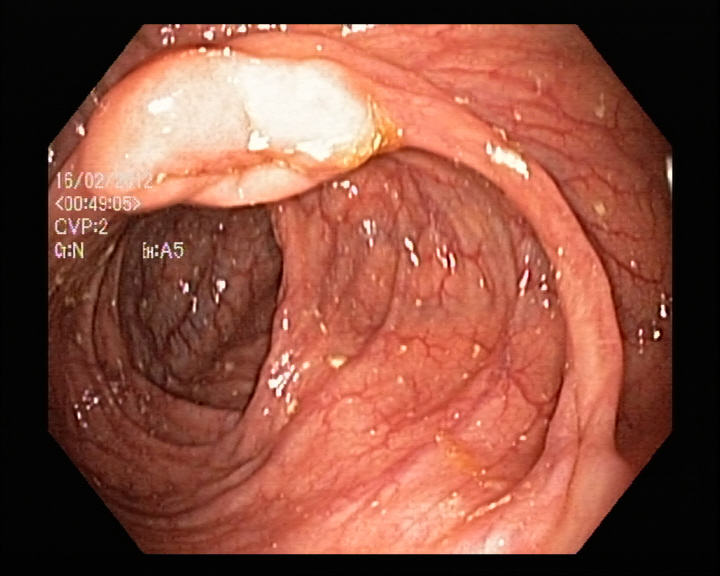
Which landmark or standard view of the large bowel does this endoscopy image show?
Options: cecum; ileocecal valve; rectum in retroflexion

ileocecal valve